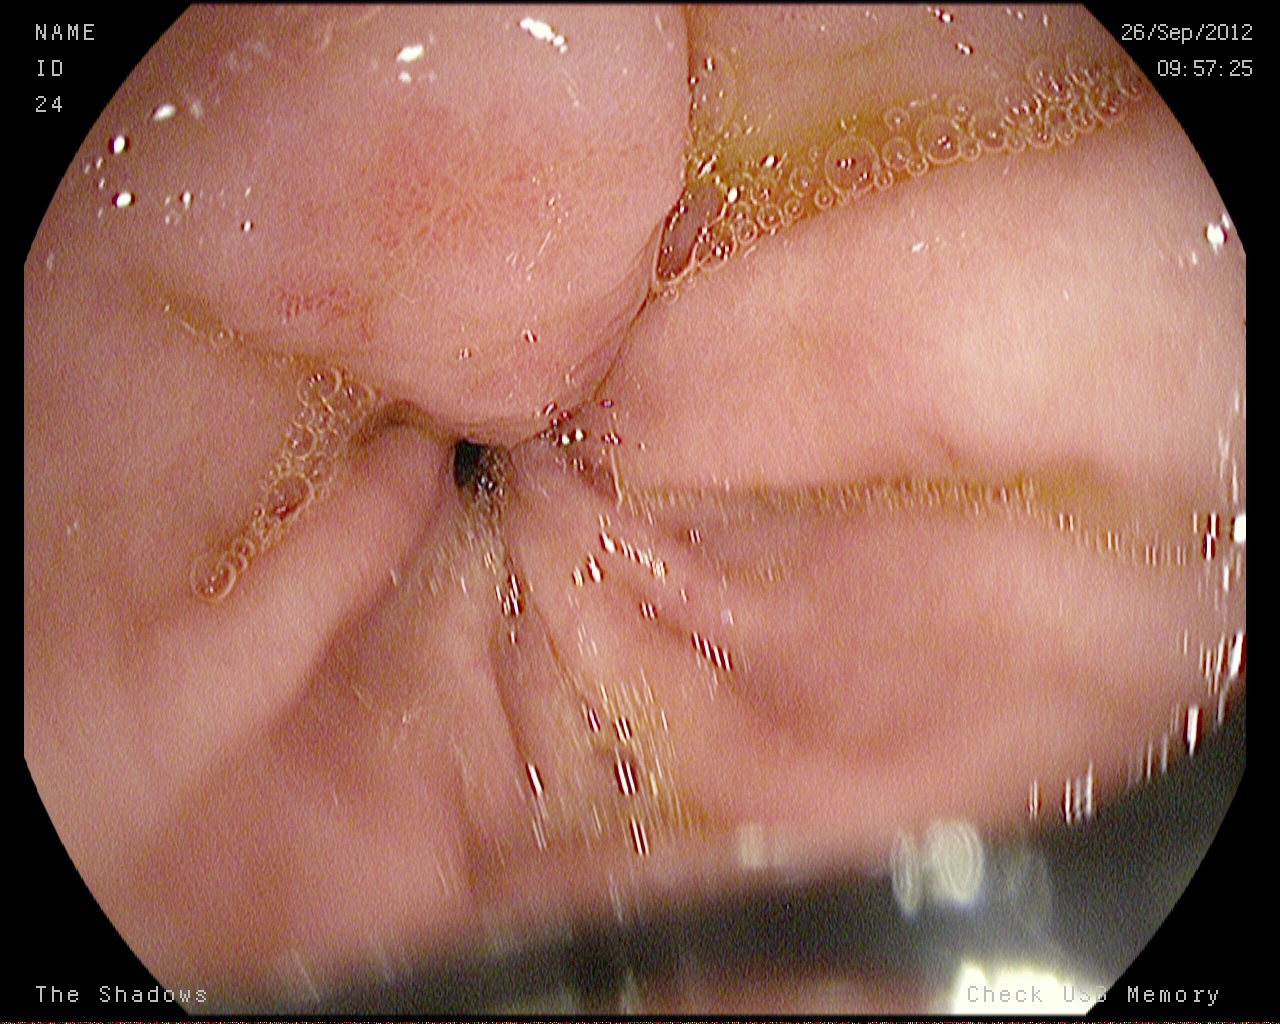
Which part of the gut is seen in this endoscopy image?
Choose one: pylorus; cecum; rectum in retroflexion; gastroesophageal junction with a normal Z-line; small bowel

pylorus